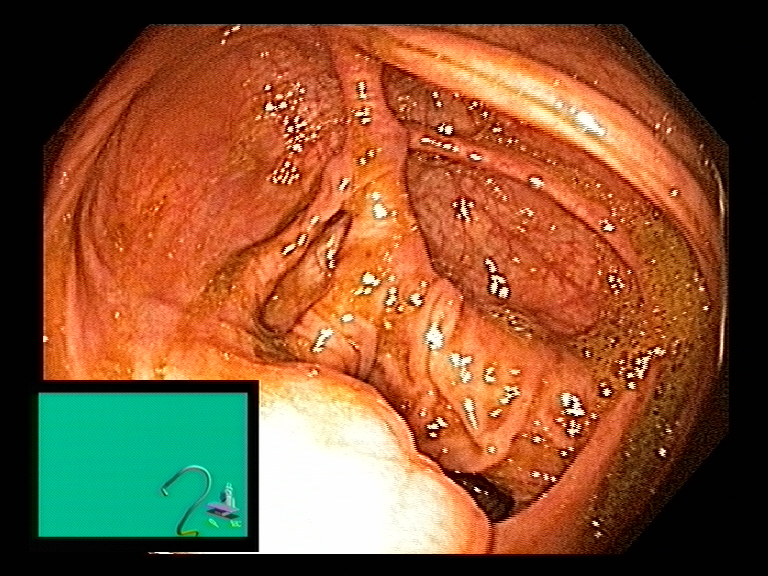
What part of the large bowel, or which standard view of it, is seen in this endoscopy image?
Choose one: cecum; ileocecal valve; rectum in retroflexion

ileocecal valve